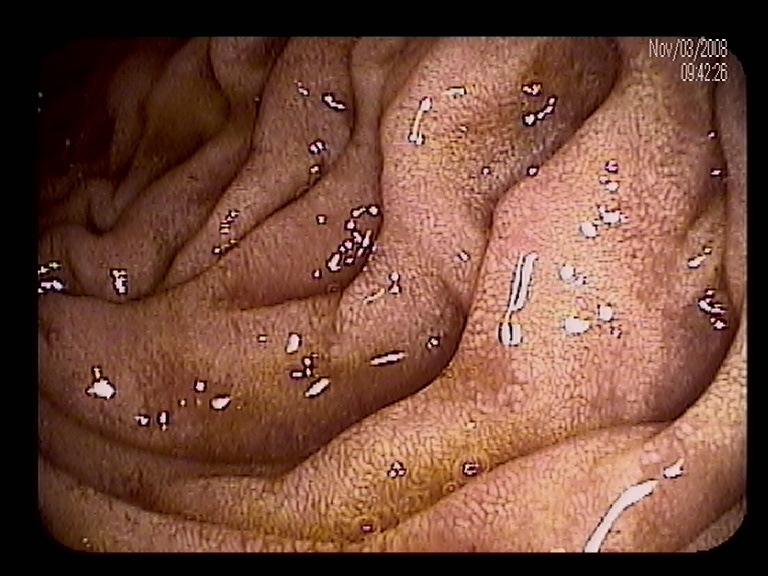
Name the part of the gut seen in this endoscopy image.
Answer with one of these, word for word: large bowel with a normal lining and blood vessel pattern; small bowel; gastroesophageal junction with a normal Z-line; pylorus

small bowel